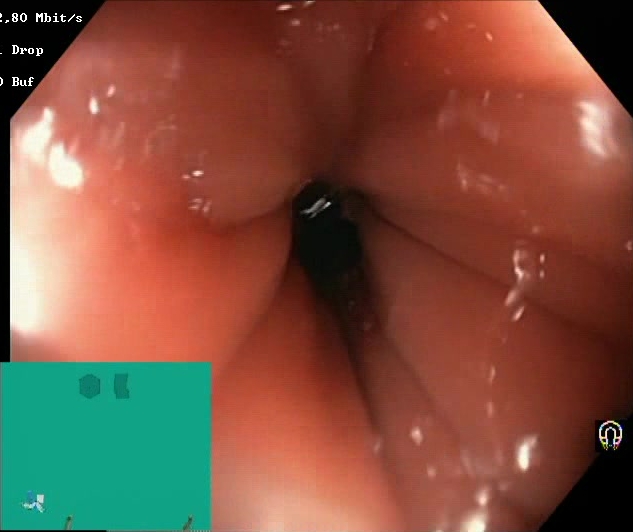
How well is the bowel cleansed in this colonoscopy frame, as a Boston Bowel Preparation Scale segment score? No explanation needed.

Boston Bowel Preparation Scale score 2–3 (adequate preparation)